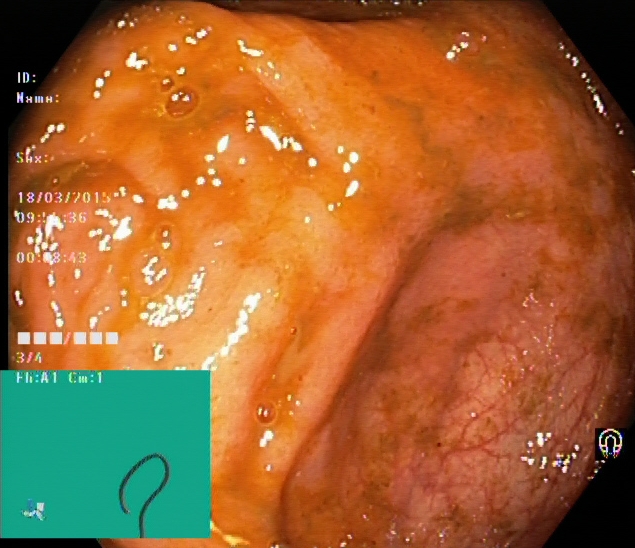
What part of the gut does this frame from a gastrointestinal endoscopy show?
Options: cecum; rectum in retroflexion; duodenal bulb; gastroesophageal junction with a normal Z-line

cecum